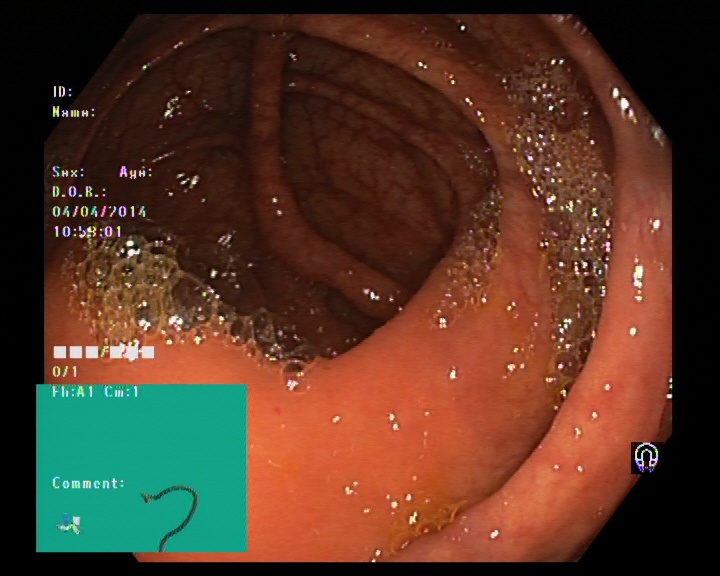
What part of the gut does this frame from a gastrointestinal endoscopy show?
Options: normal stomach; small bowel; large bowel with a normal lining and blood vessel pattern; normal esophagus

large bowel with a normal lining and blood vessel pattern